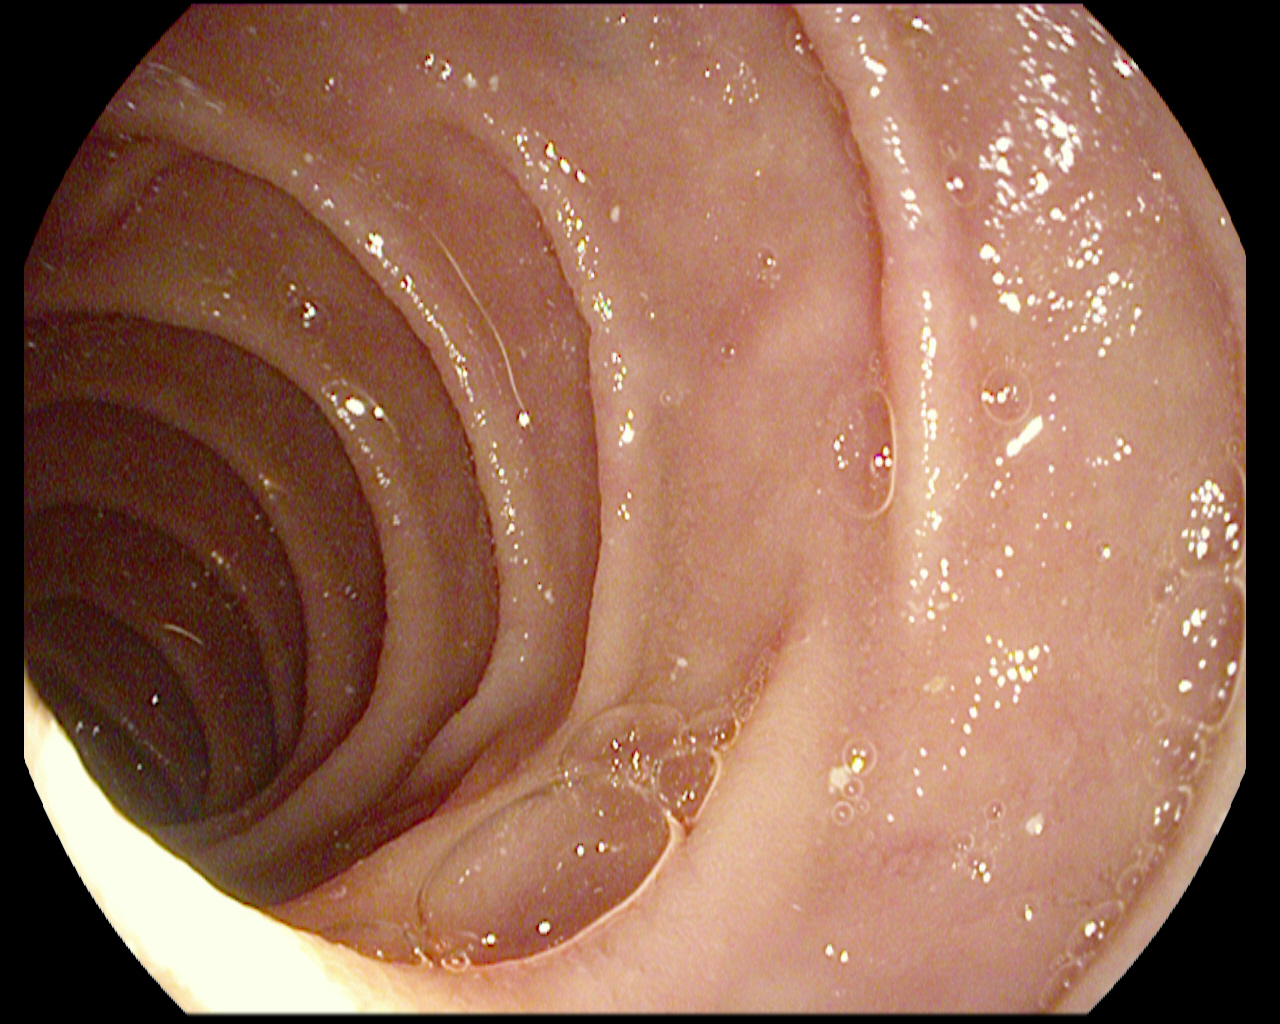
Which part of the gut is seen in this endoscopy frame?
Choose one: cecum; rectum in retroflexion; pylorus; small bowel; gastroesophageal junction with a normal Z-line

small bowel